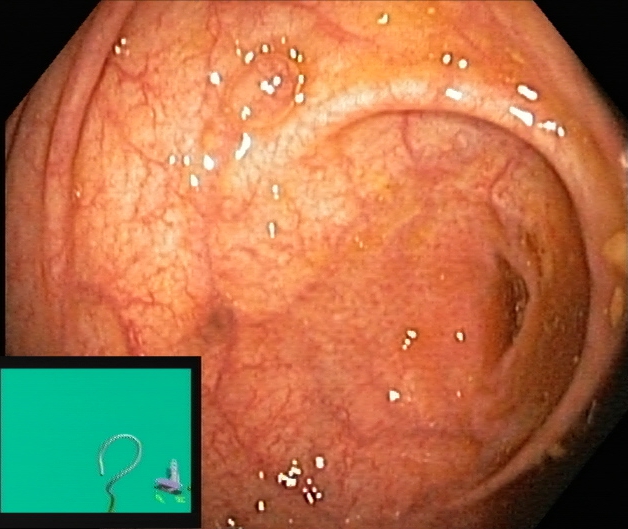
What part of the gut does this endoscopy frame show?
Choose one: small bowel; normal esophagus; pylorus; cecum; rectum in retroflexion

cecum